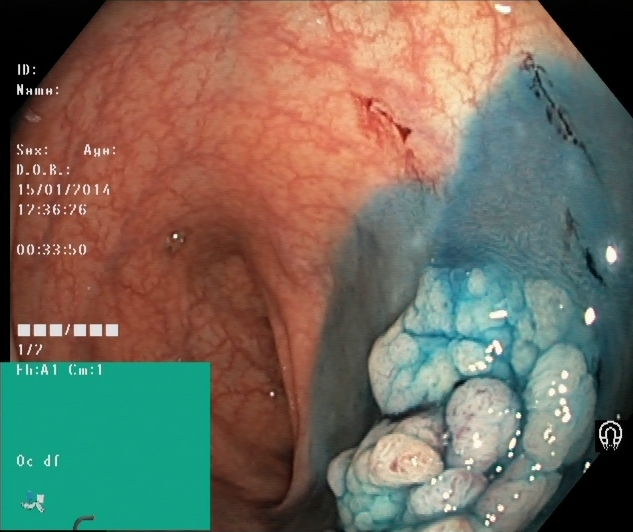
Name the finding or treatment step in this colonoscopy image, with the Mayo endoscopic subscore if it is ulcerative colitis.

dyed and lifted polyp (pre-resection)